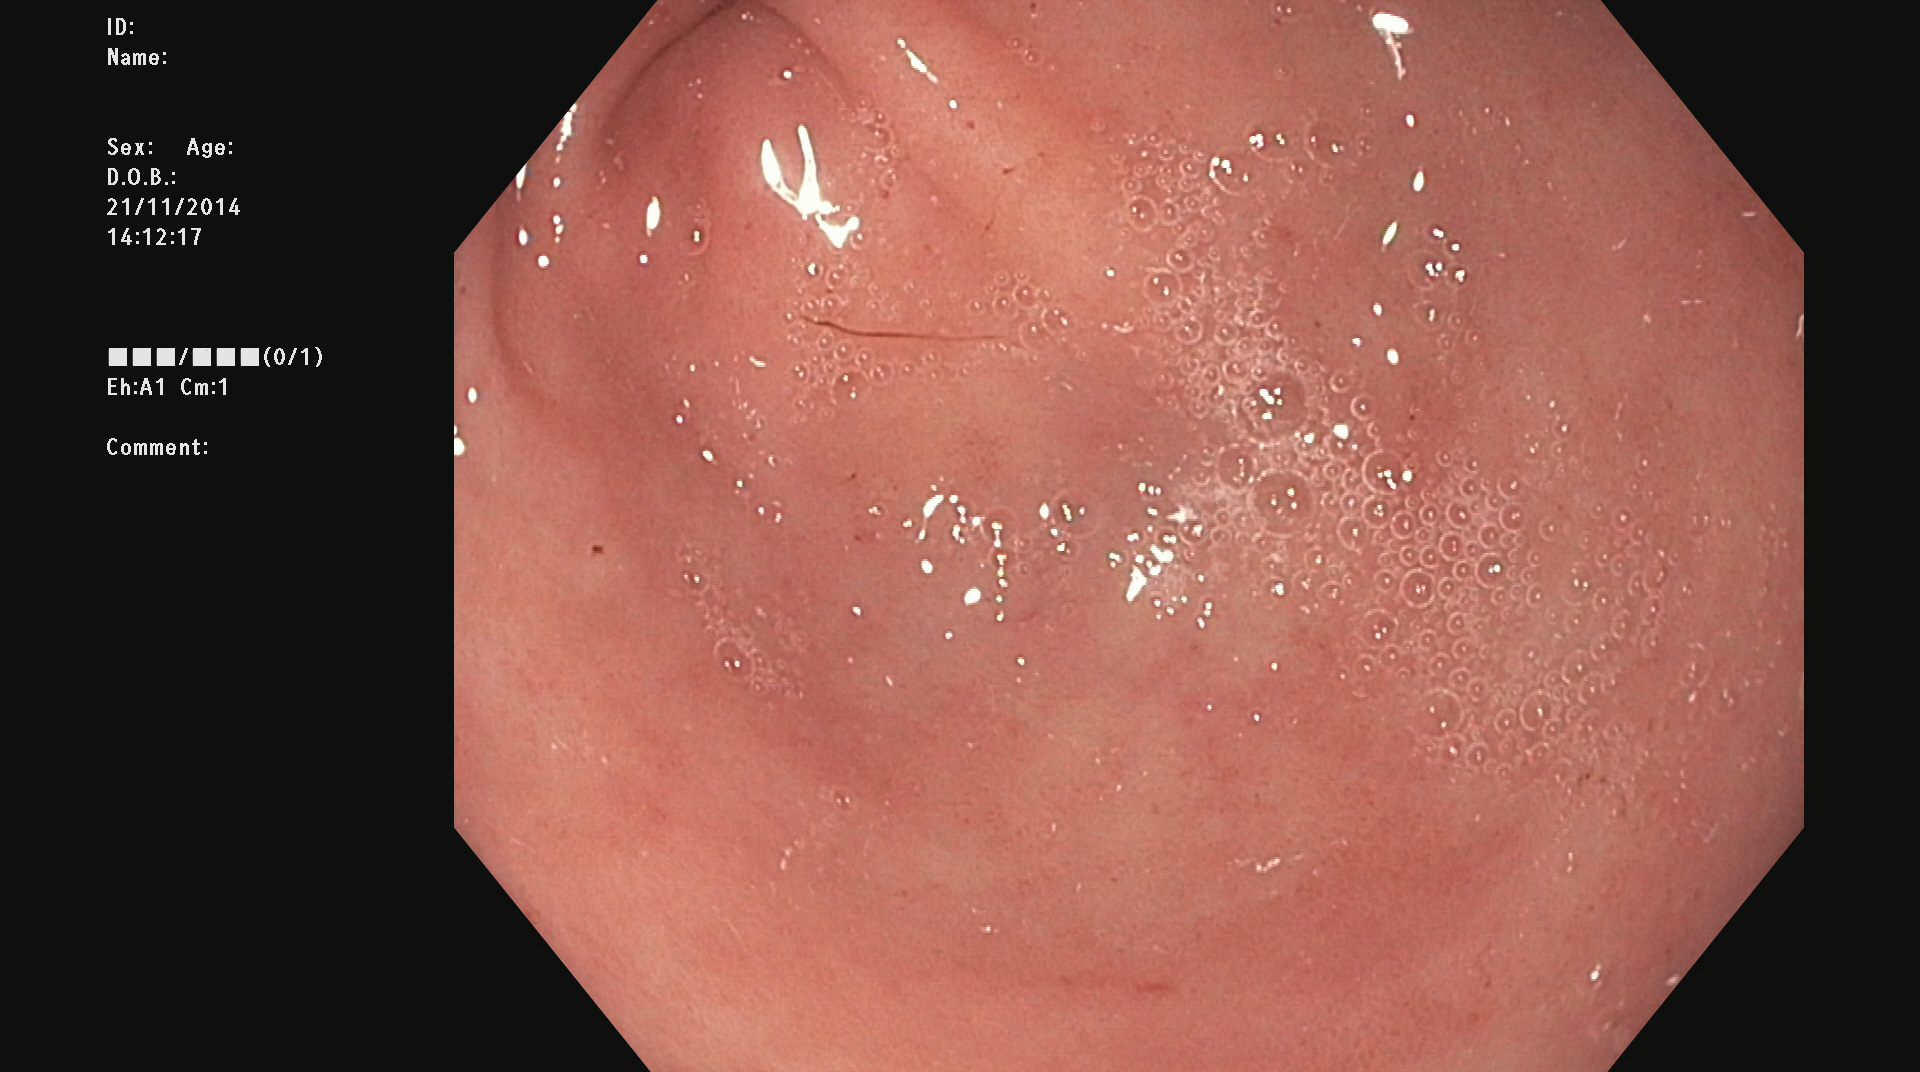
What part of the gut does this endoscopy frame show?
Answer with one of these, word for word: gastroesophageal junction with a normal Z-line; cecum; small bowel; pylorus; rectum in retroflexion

pylorus